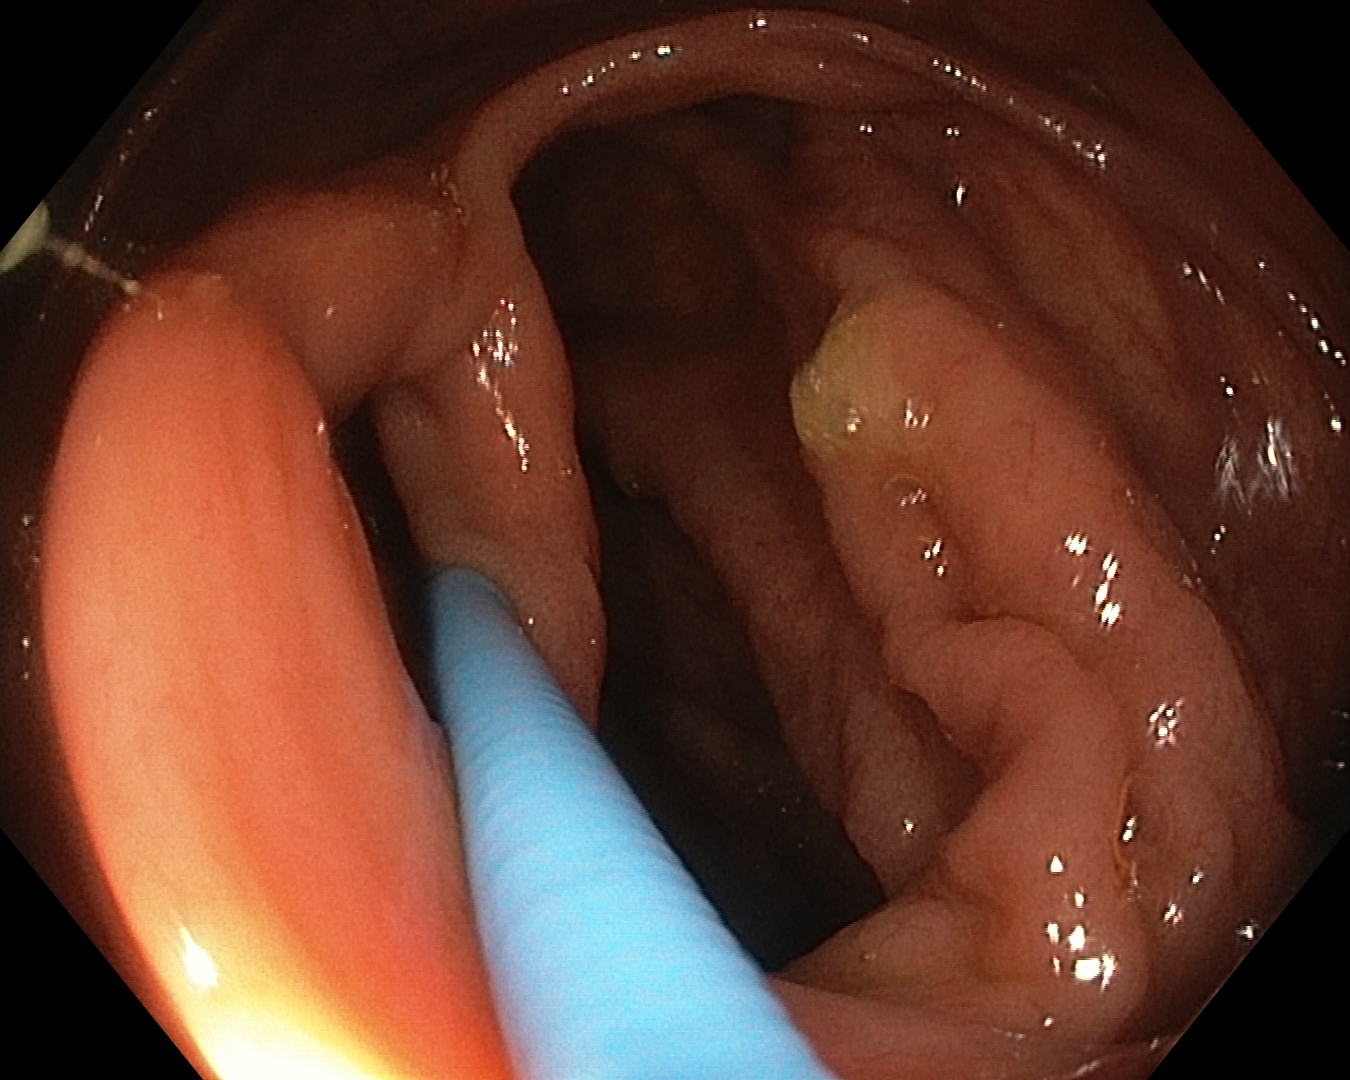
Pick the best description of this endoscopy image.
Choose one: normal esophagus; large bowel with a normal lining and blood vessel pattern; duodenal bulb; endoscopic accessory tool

endoscopic accessory tool